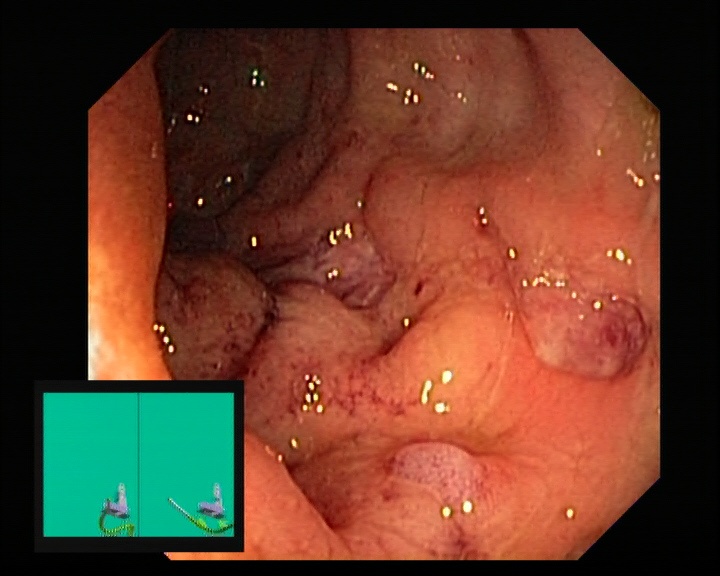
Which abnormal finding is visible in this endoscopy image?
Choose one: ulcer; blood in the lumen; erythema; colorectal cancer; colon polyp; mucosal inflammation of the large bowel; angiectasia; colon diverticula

colorectal cancer